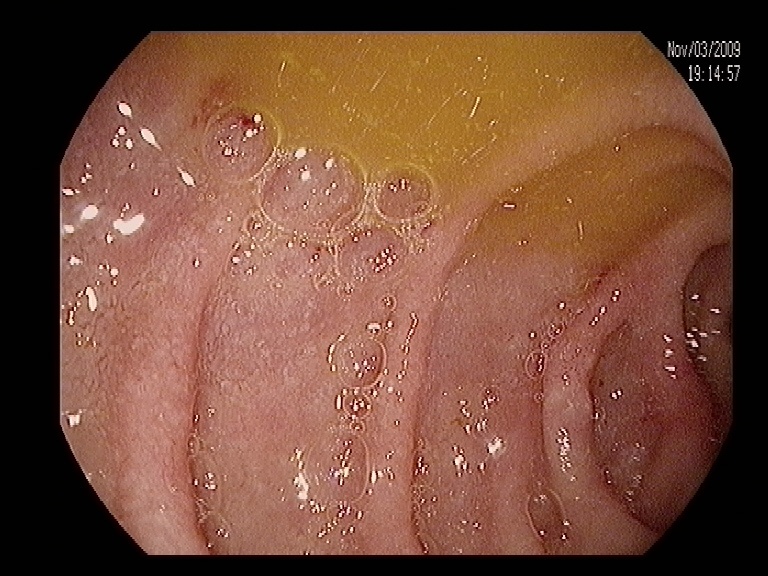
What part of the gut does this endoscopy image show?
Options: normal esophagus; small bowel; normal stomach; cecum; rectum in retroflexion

small bowel